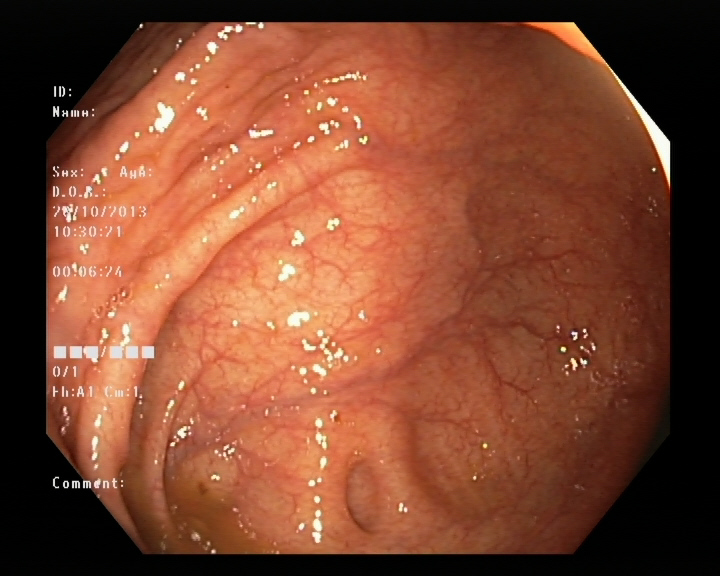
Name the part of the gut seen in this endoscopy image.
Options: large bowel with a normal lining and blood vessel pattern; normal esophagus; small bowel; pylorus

large bowel with a normal lining and blood vessel pattern